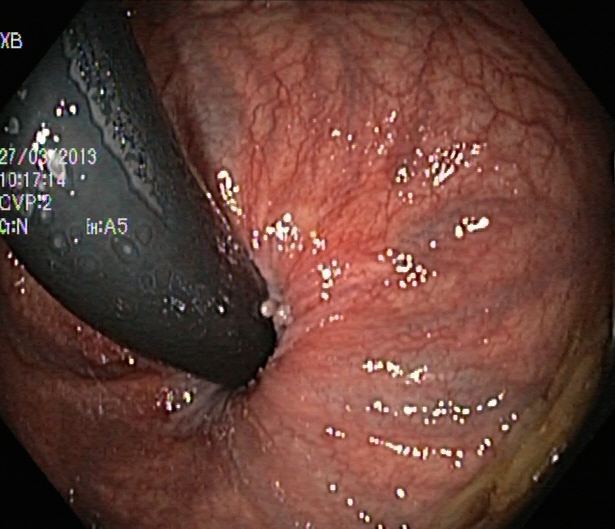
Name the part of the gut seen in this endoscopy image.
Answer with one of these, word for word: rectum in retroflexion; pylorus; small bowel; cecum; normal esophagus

rectum in retroflexion